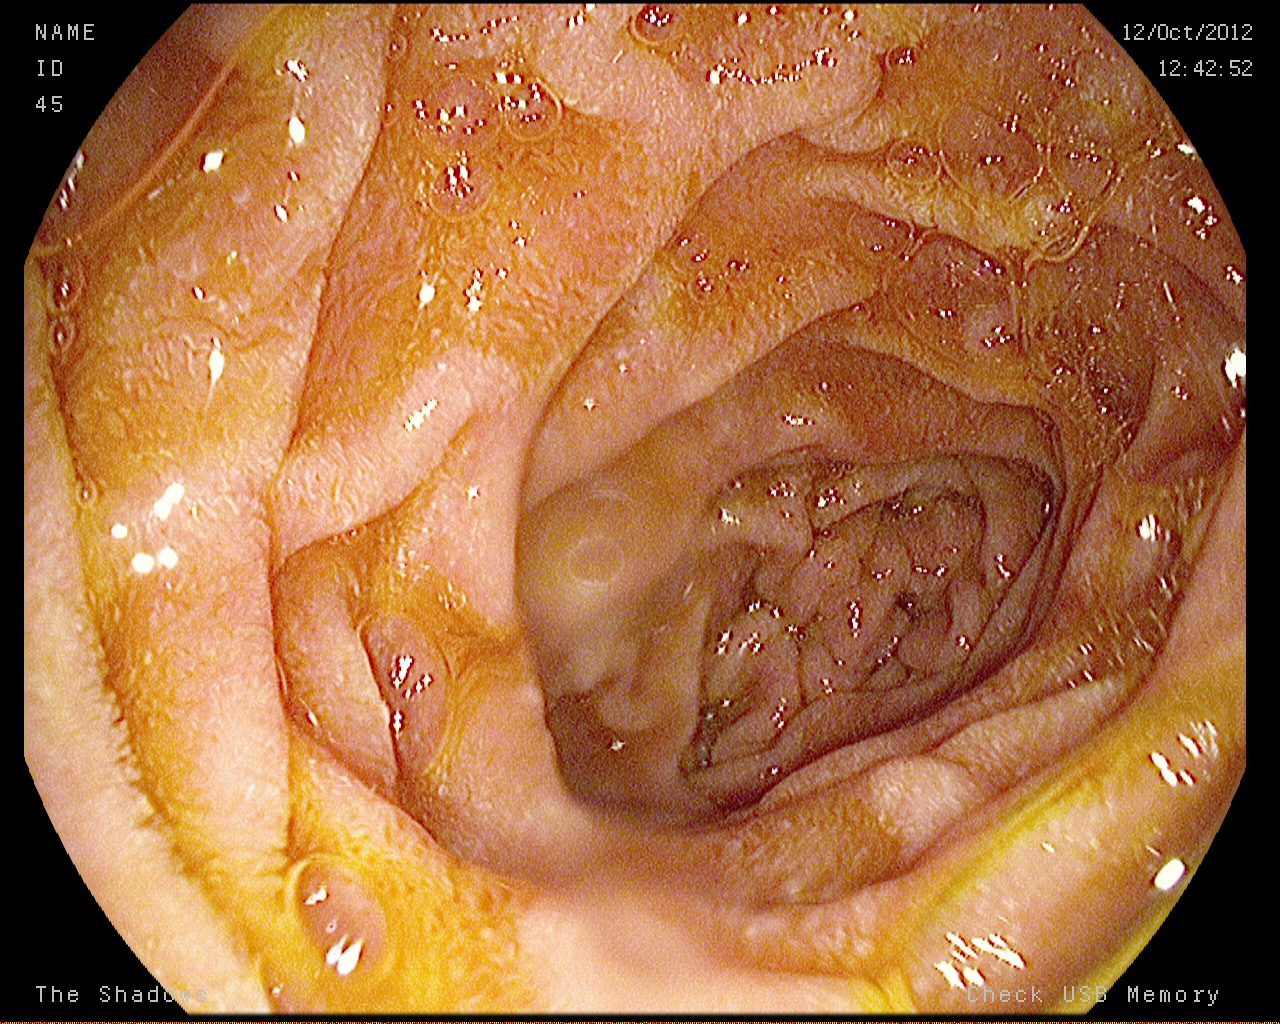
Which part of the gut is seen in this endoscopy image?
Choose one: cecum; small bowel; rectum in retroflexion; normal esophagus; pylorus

small bowel